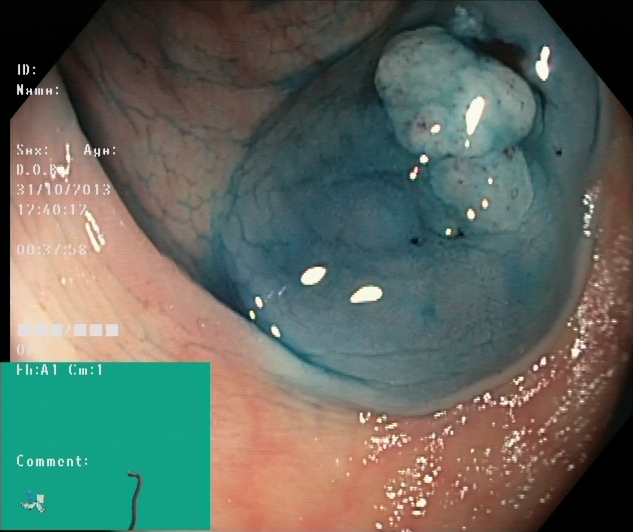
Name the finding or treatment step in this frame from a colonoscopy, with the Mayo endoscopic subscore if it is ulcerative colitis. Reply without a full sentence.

dyed and lifted polyp (pre-resection)